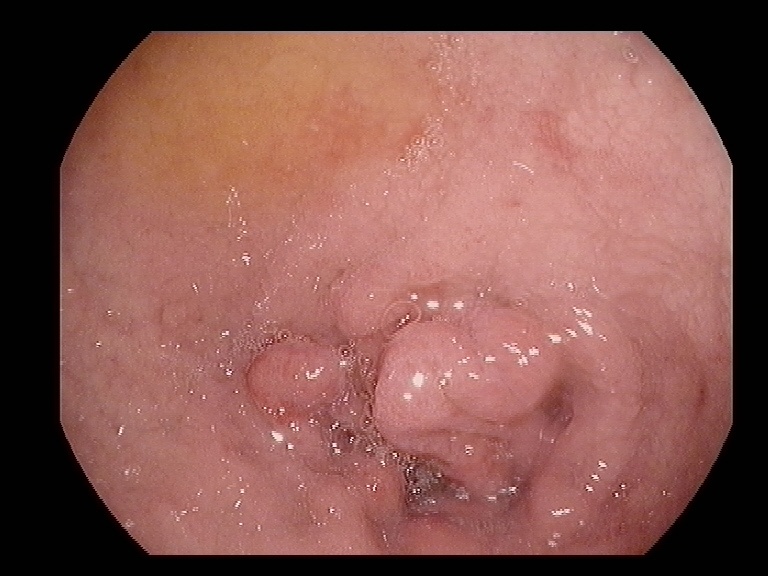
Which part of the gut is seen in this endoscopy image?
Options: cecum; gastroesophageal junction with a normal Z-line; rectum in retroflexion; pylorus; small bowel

pylorus